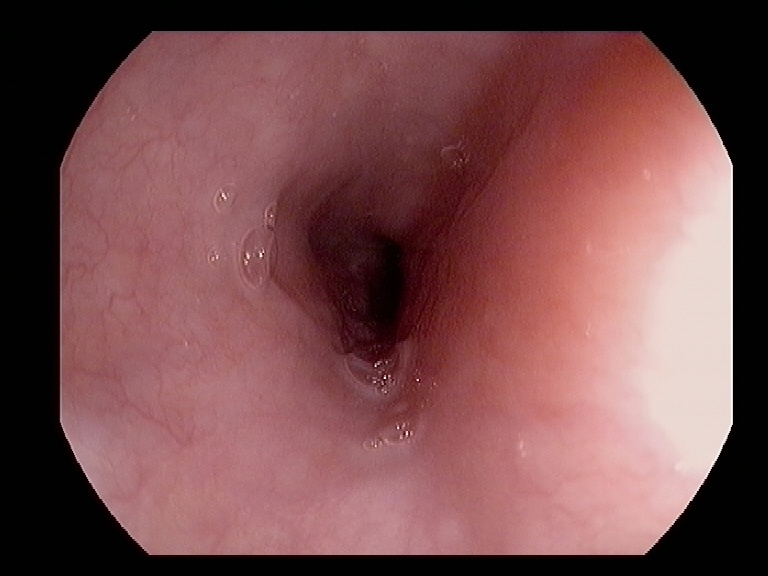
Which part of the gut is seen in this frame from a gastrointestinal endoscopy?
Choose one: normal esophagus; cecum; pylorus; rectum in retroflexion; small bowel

normal esophagus